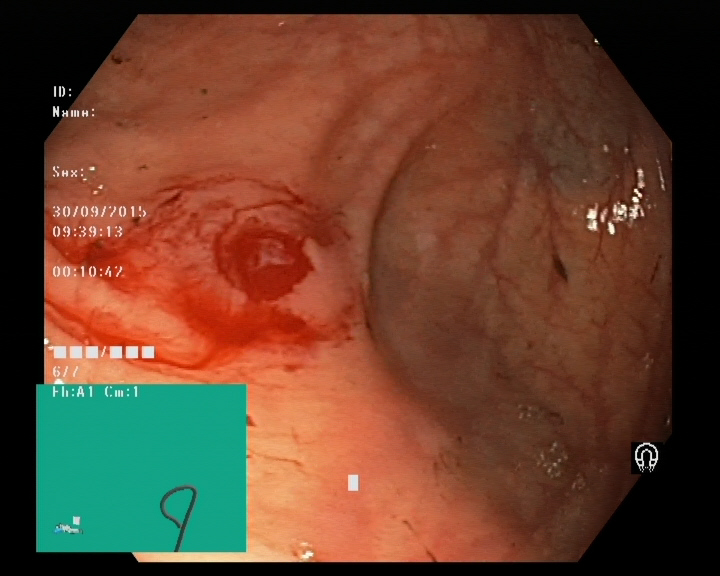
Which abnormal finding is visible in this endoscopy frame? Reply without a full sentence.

blood in the lumen